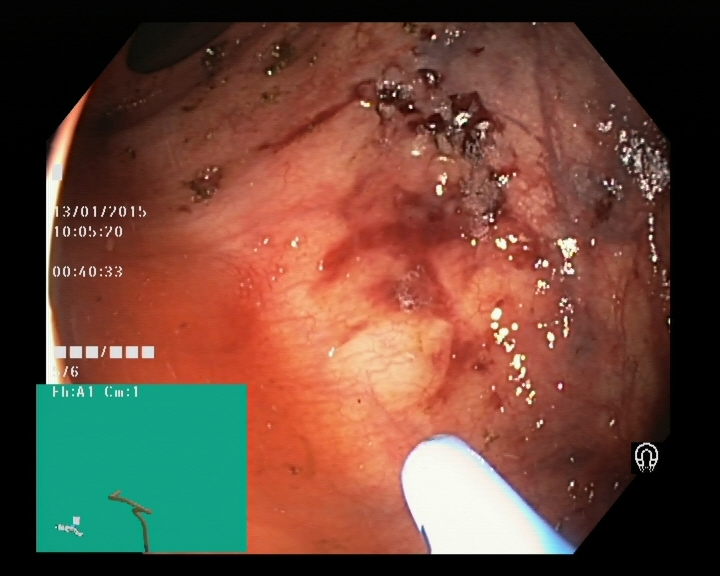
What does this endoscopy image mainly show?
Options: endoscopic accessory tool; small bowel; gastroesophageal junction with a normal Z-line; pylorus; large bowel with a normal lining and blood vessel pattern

endoscopic accessory tool